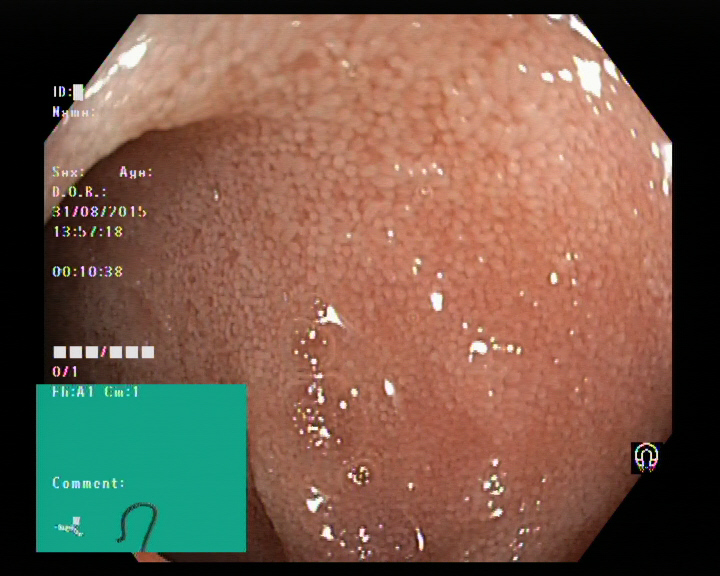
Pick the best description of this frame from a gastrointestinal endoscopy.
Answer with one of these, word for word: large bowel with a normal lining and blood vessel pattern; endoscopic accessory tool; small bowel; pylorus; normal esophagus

small bowel